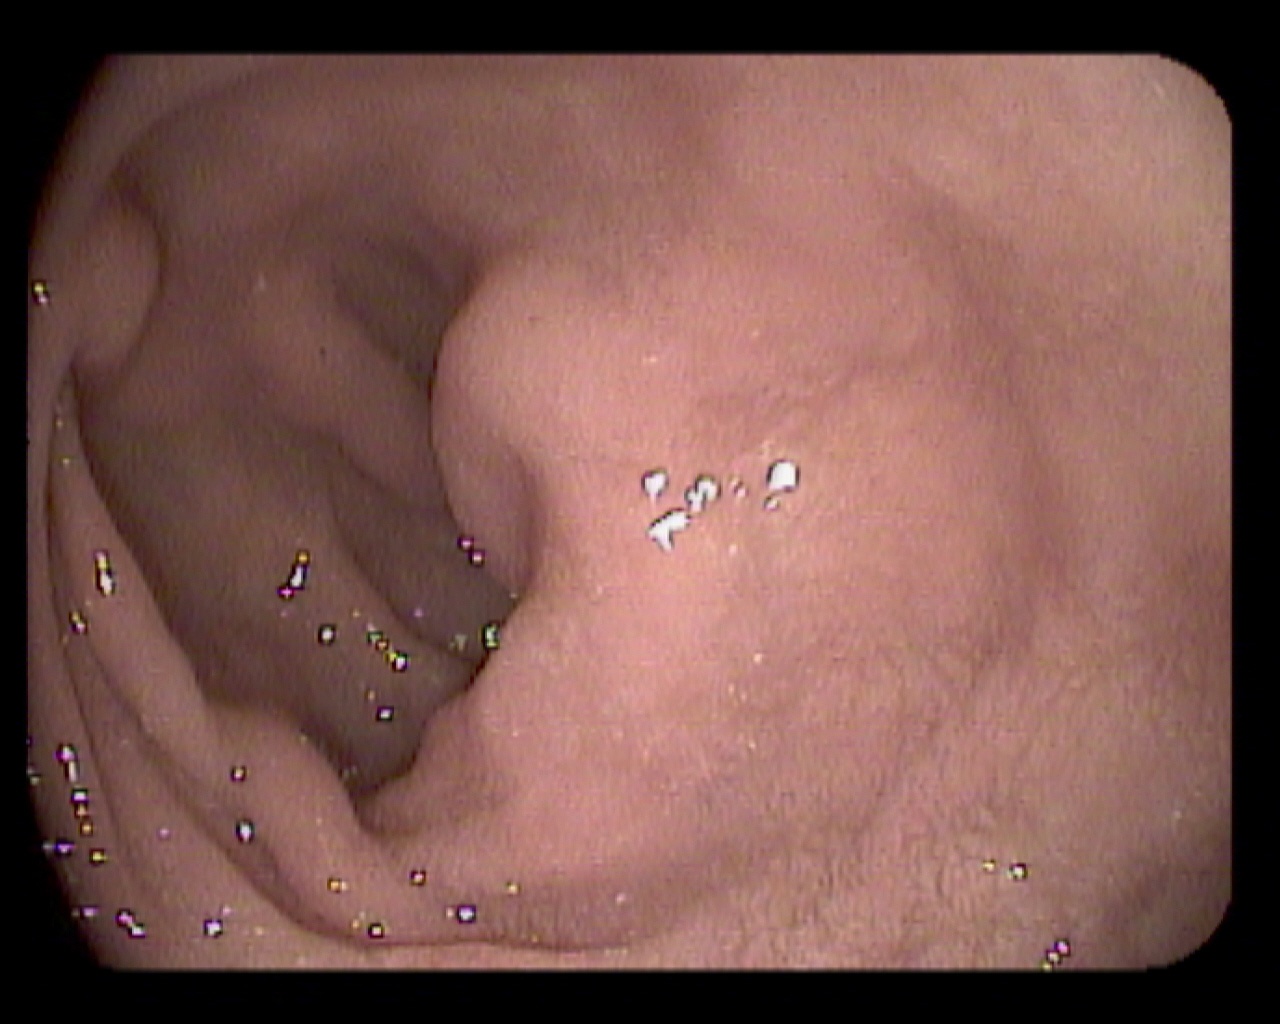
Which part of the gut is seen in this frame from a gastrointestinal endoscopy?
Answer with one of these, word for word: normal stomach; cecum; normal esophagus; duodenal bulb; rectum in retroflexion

duodenal bulb